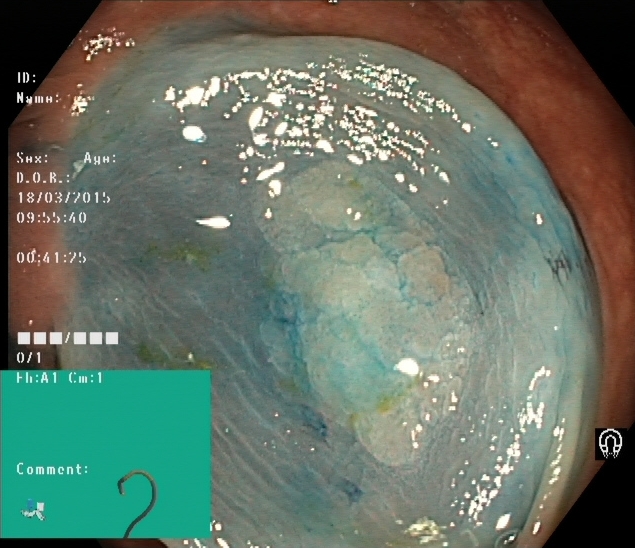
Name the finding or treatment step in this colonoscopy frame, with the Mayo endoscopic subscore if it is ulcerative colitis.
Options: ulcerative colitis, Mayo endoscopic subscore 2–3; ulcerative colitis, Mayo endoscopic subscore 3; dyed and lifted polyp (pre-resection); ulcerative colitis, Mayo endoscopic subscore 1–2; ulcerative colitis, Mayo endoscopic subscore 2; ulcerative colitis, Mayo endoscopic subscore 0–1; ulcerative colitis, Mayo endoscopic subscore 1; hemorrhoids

dyed and lifted polyp (pre-resection)